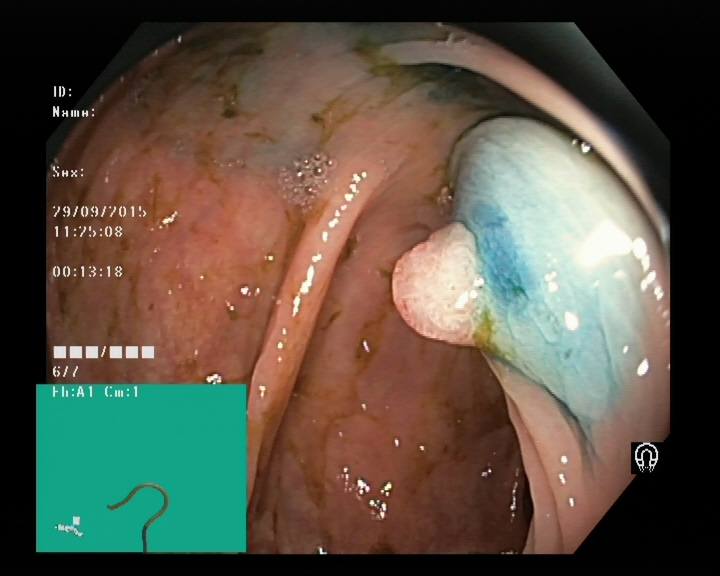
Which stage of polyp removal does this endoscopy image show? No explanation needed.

dyed and lifted polyp (pre-resection)